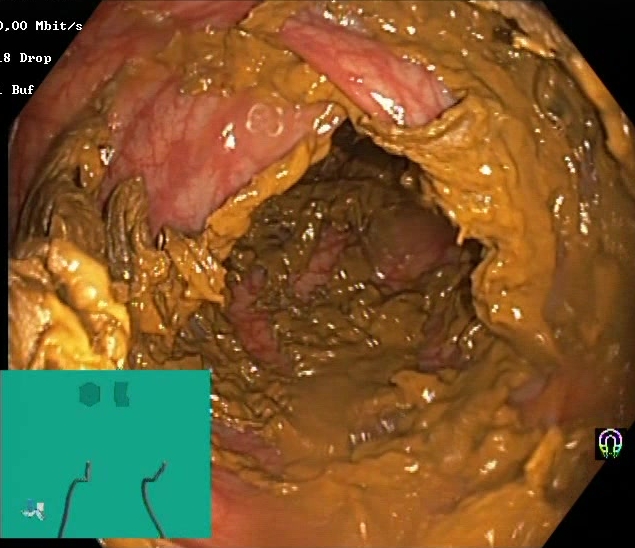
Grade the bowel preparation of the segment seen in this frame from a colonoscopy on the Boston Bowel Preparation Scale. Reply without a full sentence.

Boston Bowel Preparation Scale score 0–1 (inadequate preparation)